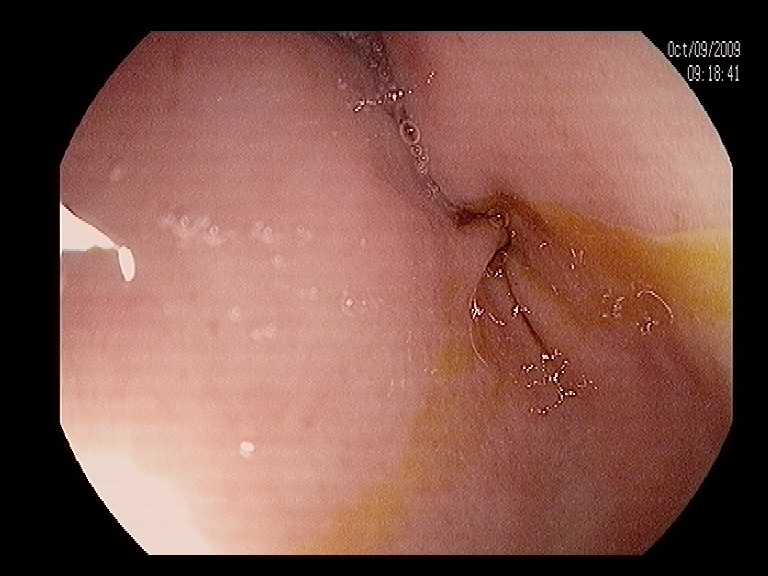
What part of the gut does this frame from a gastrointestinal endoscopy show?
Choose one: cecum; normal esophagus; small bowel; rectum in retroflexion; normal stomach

normal stomach